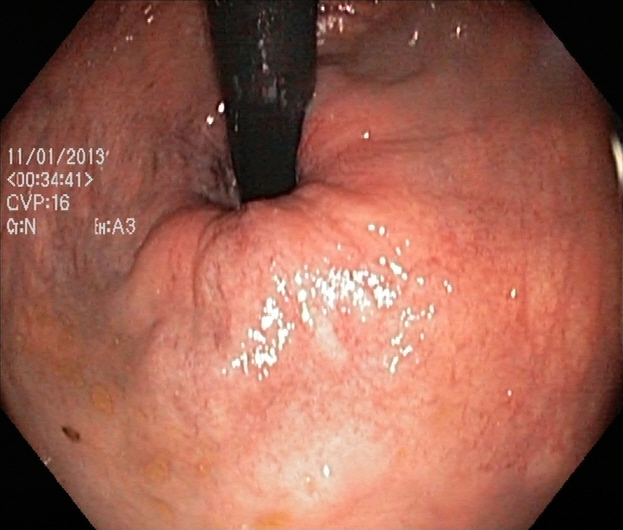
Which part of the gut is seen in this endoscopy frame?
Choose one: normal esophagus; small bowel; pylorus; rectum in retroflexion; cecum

rectum in retroflexion